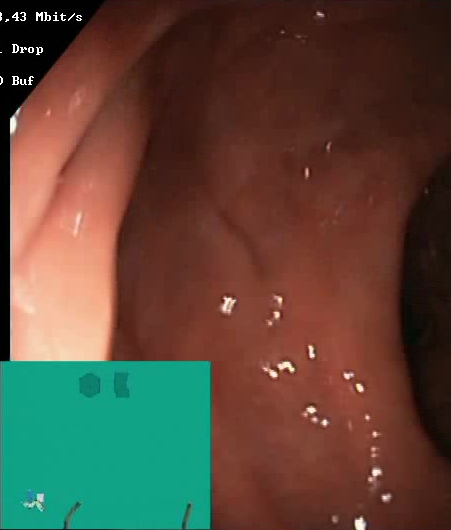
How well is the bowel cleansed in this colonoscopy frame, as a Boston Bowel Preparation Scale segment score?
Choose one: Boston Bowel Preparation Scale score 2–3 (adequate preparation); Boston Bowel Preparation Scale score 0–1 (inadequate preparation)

Boston Bowel Preparation Scale score 2–3 (adequate preparation)